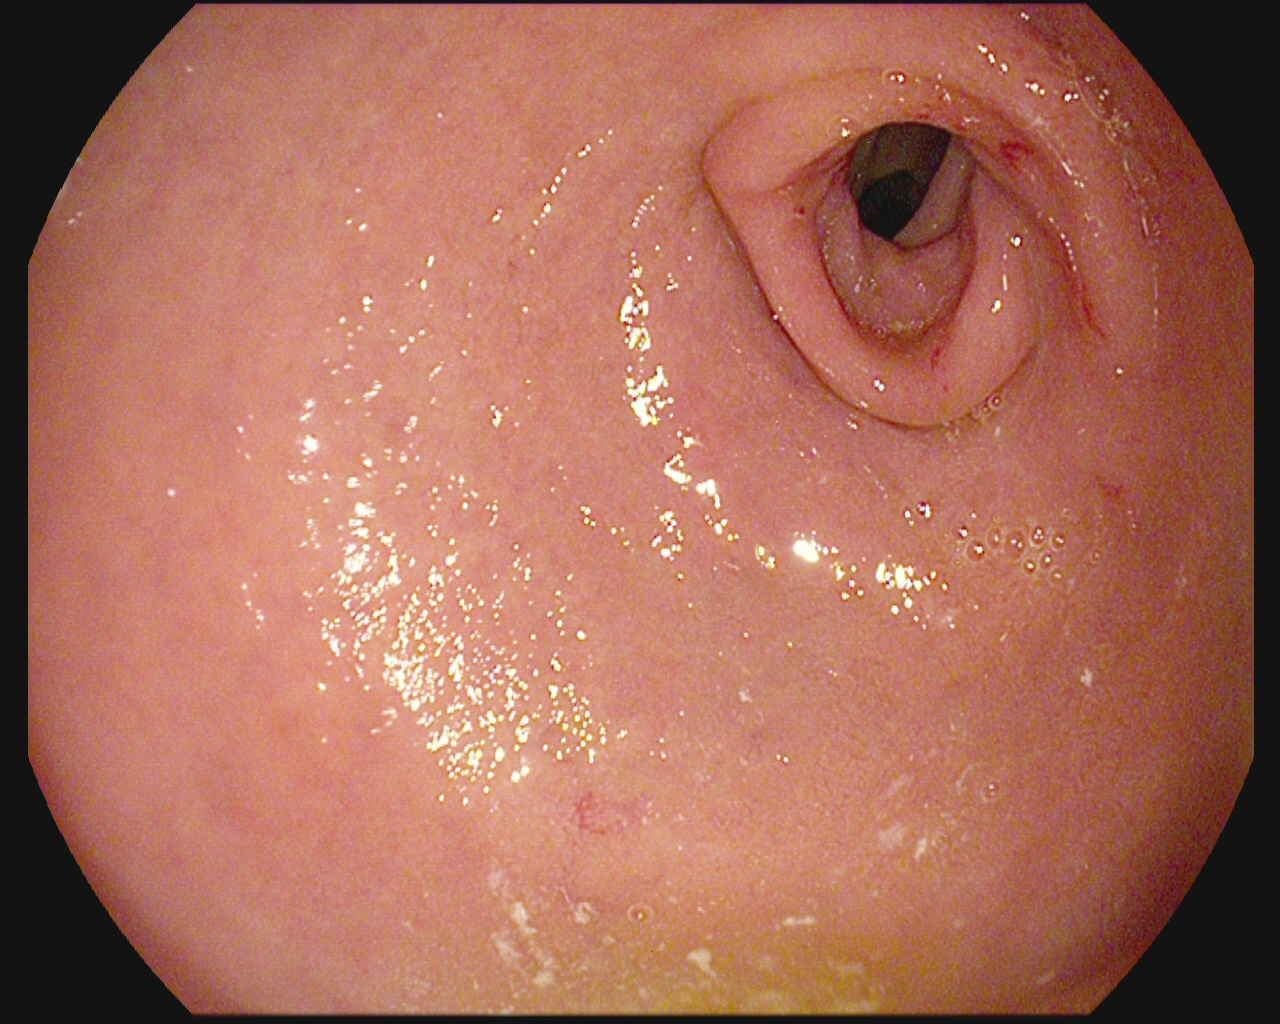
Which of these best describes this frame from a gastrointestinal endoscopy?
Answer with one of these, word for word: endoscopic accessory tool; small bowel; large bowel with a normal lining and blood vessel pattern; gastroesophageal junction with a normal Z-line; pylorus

pylorus